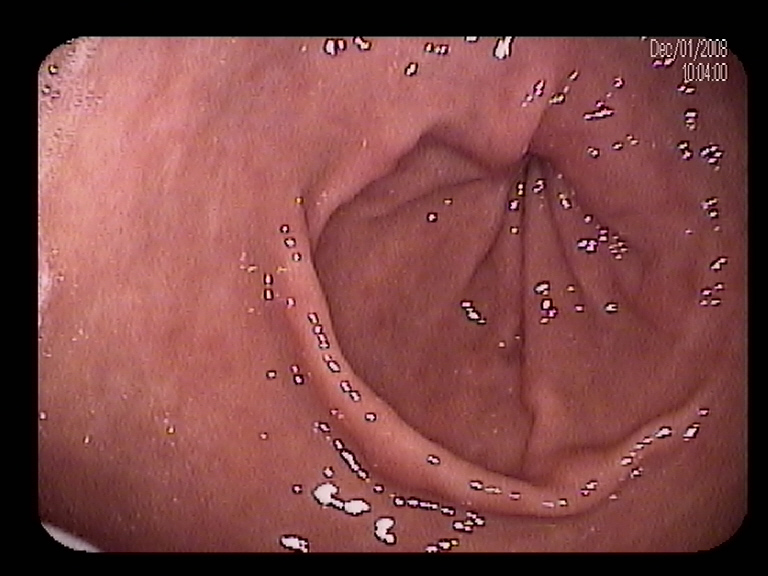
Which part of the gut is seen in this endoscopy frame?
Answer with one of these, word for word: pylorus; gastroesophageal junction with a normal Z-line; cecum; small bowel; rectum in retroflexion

pylorus